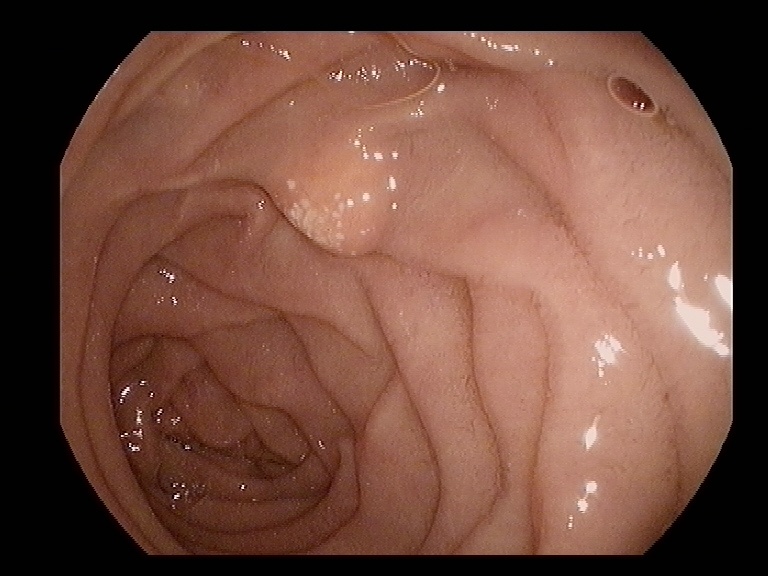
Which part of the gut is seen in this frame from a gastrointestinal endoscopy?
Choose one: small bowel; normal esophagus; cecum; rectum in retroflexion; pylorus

small bowel